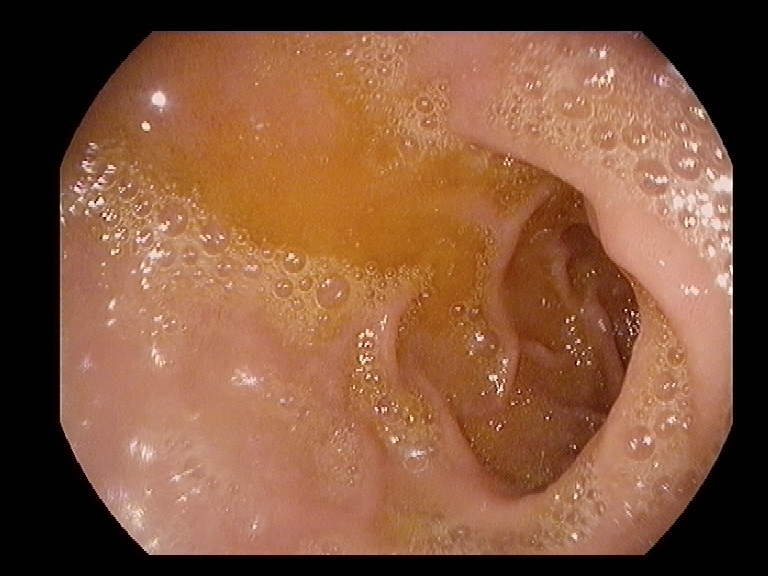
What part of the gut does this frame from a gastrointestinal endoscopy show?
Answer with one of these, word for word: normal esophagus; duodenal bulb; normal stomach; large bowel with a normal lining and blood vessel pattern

duodenal bulb